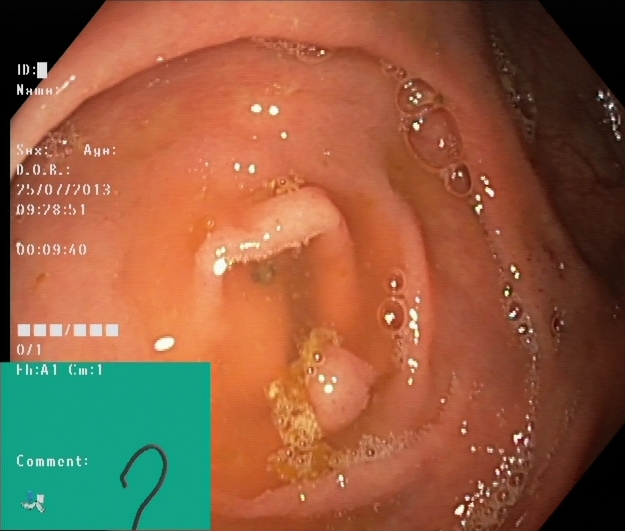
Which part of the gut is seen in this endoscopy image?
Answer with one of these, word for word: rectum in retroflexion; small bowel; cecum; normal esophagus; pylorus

cecum